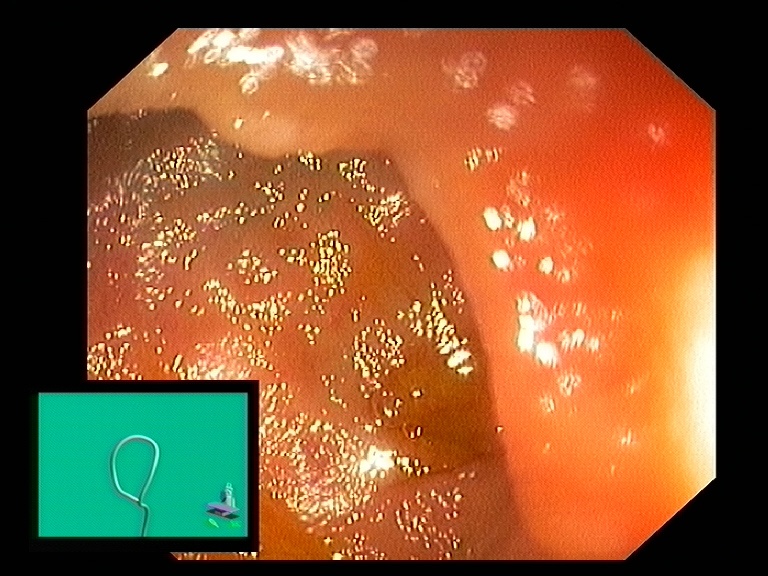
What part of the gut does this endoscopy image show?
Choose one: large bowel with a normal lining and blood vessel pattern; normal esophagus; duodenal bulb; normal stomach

large bowel with a normal lining and blood vessel pattern